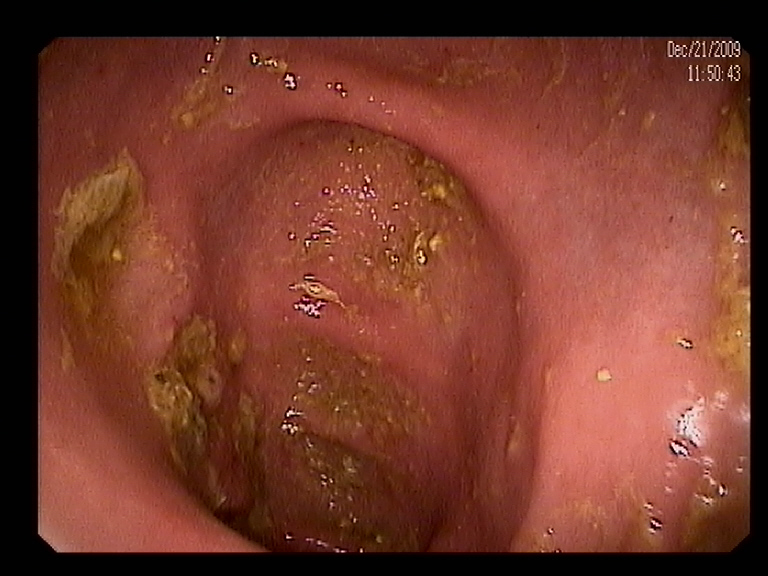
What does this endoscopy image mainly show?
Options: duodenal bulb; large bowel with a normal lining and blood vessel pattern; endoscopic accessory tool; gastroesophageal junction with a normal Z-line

large bowel with a normal lining and blood vessel pattern